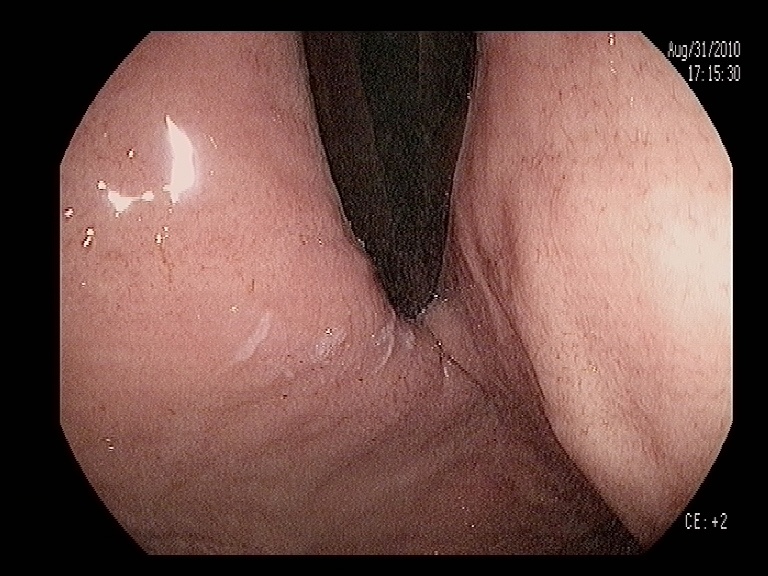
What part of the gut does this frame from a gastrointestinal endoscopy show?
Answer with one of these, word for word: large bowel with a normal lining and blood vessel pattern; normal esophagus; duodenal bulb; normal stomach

normal stomach